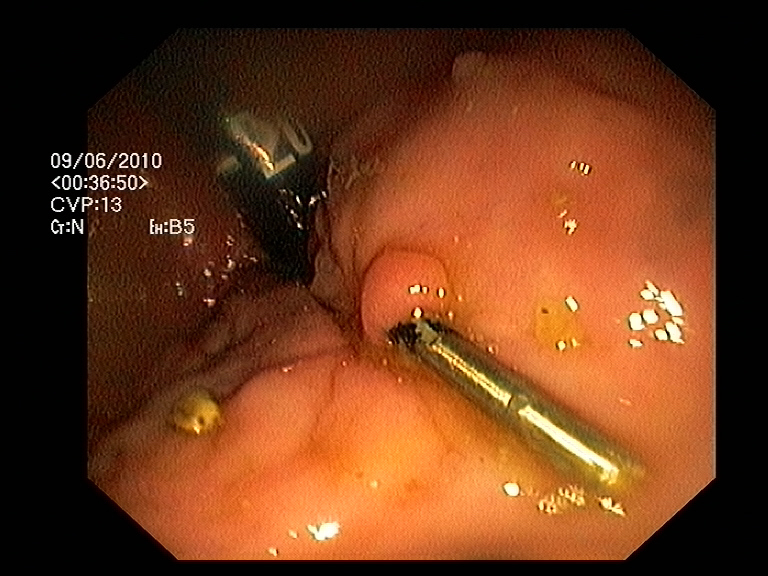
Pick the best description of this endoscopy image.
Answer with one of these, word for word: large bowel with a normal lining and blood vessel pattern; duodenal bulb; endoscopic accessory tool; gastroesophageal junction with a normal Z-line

endoscopic accessory tool